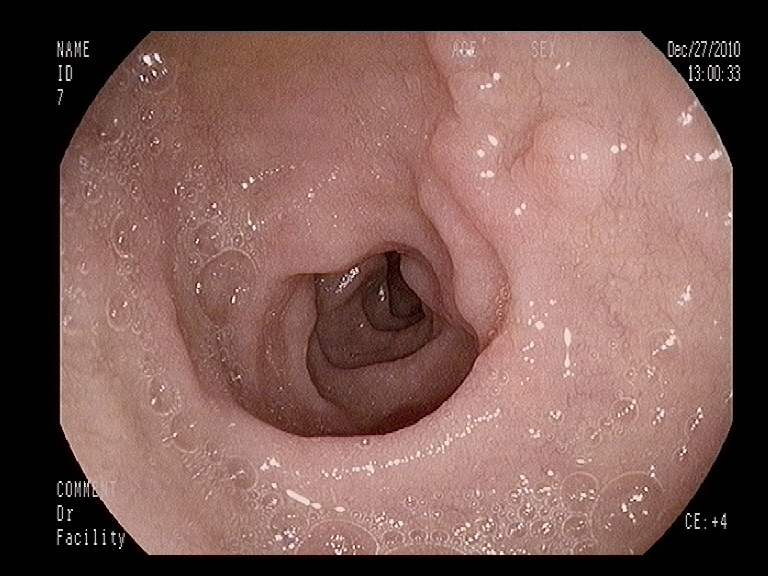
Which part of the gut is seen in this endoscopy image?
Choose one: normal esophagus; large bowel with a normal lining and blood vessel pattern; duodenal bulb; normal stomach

duodenal bulb